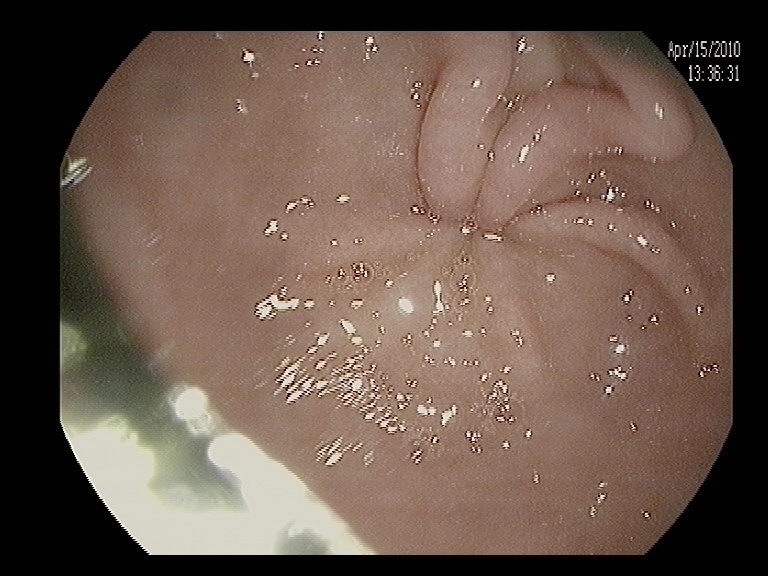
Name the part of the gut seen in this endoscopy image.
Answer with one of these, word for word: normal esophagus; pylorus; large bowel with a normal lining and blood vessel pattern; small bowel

pylorus